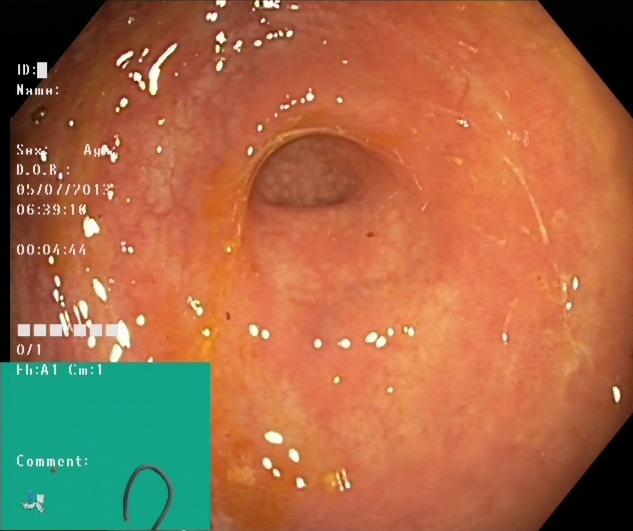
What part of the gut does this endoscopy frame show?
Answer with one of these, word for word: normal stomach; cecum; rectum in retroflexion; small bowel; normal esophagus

cecum